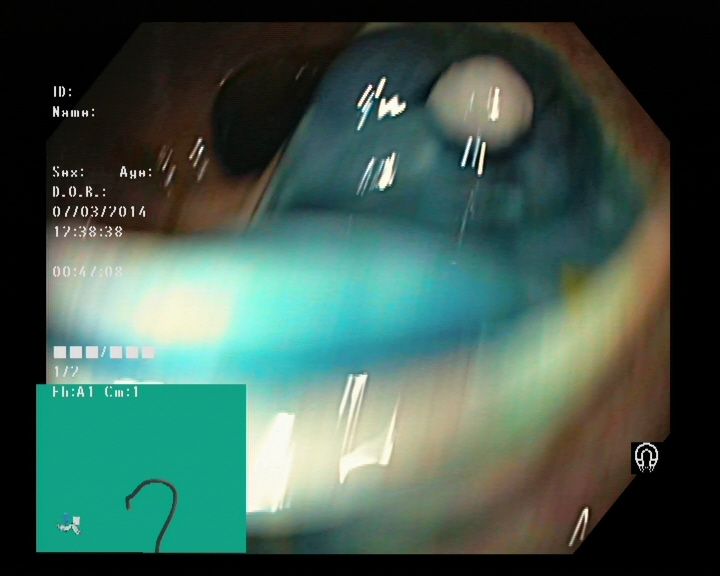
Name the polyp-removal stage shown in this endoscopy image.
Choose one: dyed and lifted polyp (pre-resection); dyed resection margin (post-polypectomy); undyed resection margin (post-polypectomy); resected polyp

dyed and lifted polyp (pre-resection)